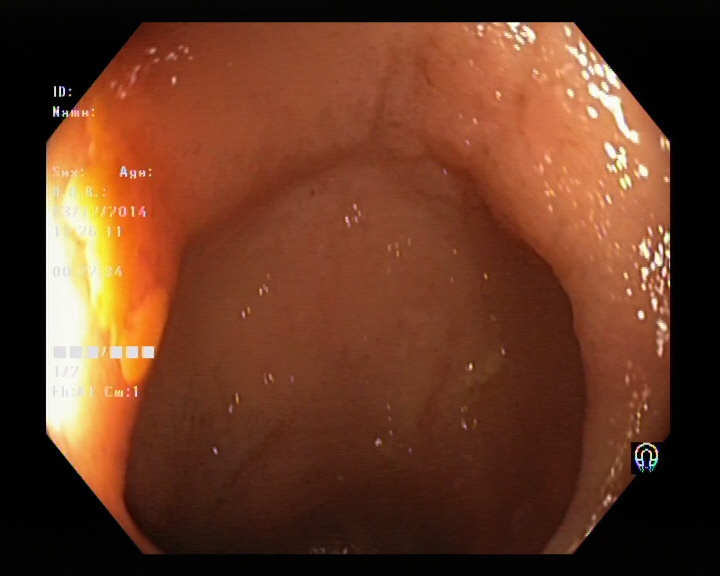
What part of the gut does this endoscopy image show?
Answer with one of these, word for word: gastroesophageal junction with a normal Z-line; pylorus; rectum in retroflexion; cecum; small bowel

small bowel